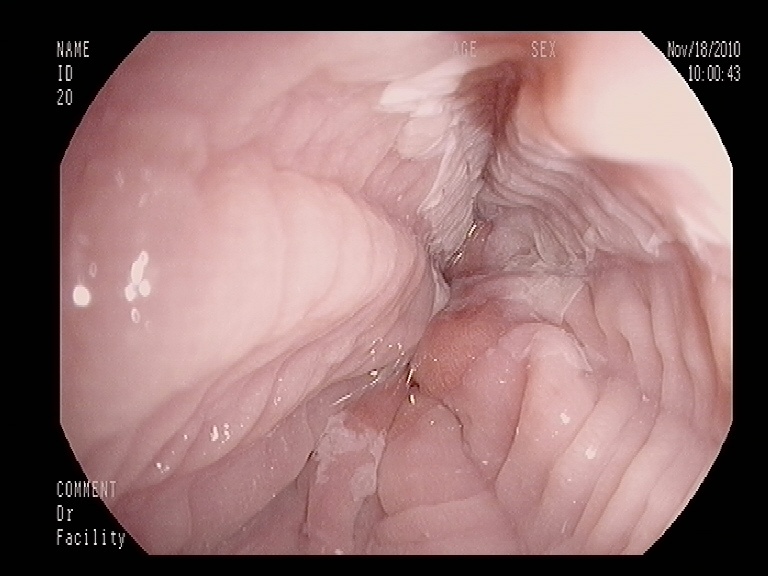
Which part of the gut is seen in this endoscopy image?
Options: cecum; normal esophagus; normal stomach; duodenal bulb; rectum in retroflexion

normal esophagus